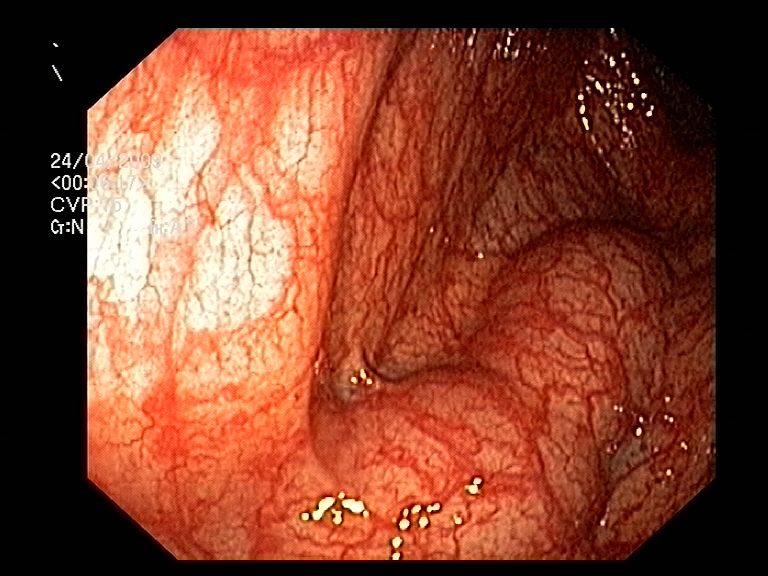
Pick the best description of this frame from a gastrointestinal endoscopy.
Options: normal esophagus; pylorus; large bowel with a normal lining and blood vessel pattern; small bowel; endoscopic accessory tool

large bowel with a normal lining and blood vessel pattern